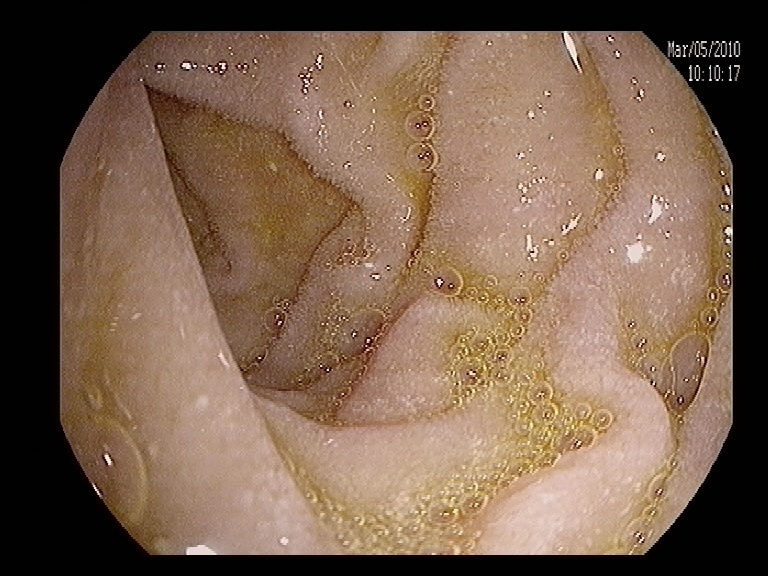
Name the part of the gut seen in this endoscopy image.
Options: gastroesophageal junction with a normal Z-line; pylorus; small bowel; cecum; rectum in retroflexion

small bowel